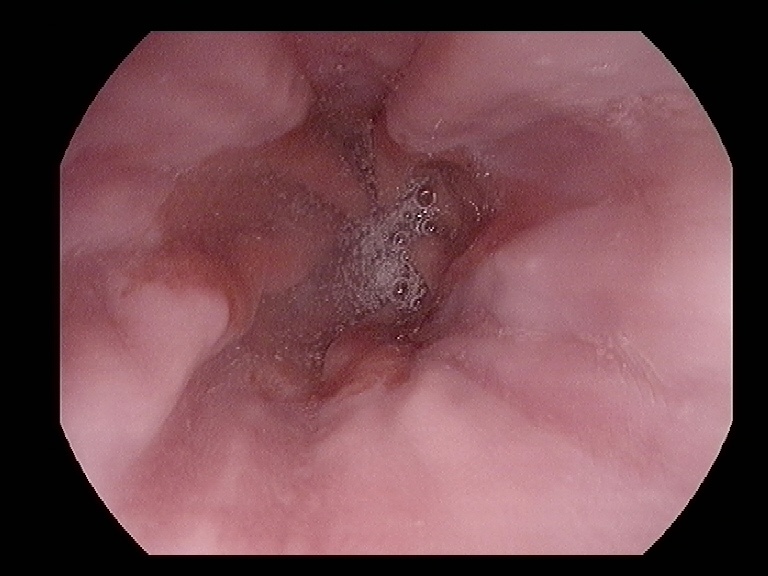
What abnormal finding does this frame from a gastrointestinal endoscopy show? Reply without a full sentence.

esophagitis